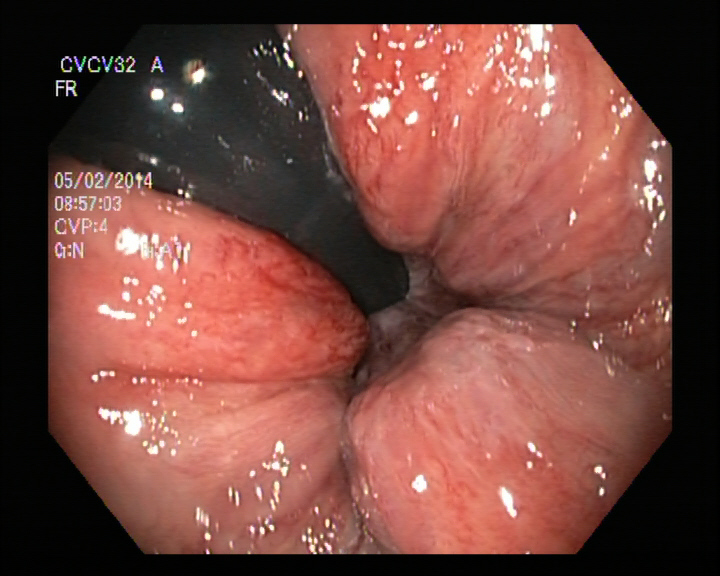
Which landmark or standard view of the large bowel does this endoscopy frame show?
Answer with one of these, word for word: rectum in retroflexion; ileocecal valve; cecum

rectum in retroflexion